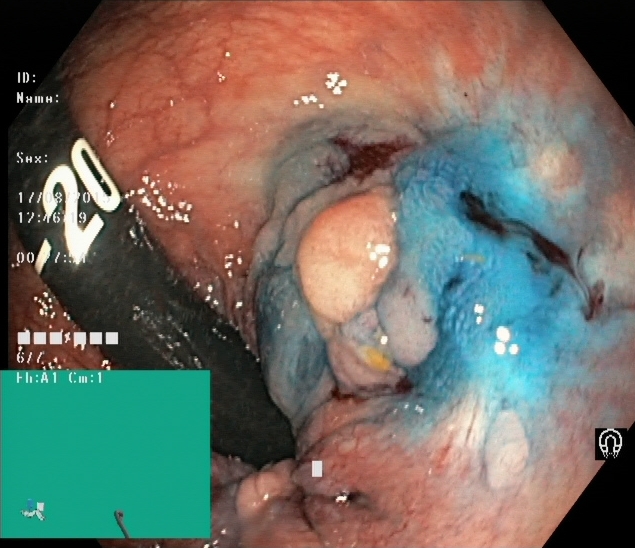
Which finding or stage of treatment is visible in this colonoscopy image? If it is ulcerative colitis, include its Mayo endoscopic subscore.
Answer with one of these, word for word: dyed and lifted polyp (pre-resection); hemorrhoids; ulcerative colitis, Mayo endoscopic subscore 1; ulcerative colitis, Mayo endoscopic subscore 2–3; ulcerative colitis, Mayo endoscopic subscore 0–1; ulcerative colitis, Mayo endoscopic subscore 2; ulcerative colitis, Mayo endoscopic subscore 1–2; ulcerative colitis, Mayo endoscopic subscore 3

dyed and lifted polyp (pre-resection)